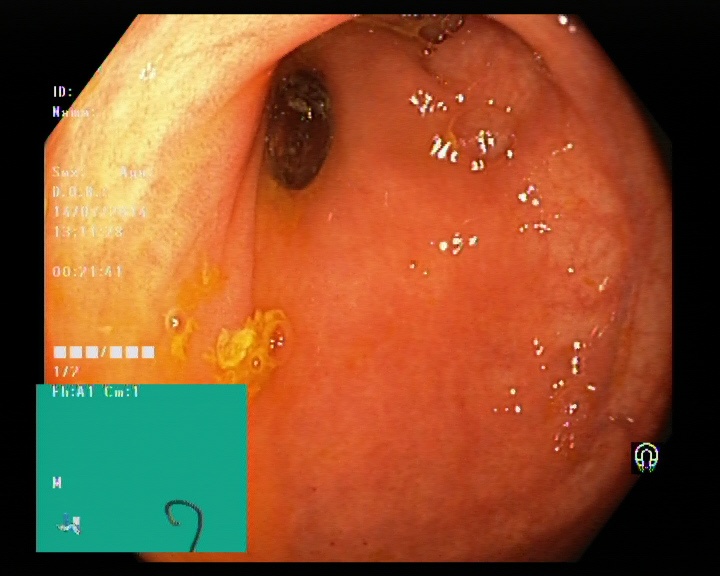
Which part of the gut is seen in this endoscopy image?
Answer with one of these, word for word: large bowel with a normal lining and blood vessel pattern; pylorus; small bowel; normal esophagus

large bowel with a normal lining and blood vessel pattern